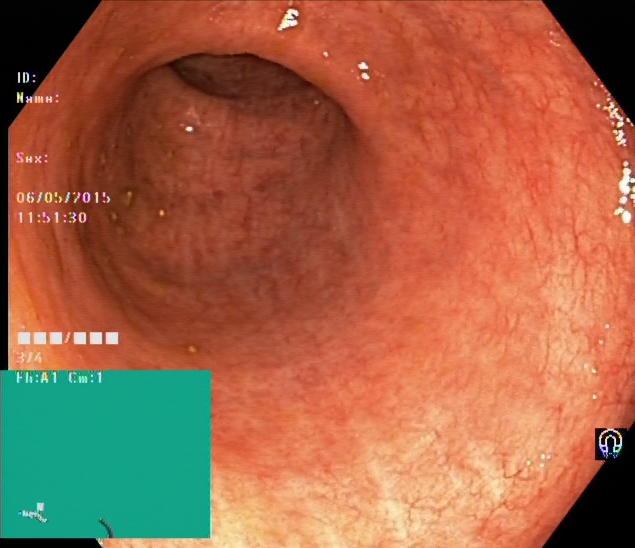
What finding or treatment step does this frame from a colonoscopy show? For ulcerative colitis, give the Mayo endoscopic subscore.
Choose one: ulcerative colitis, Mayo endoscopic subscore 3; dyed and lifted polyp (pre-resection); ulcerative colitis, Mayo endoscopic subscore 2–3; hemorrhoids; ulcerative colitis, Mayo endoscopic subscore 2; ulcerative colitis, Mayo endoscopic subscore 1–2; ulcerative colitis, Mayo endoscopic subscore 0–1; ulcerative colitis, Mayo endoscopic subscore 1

ulcerative colitis, Mayo endoscopic subscore 0–1